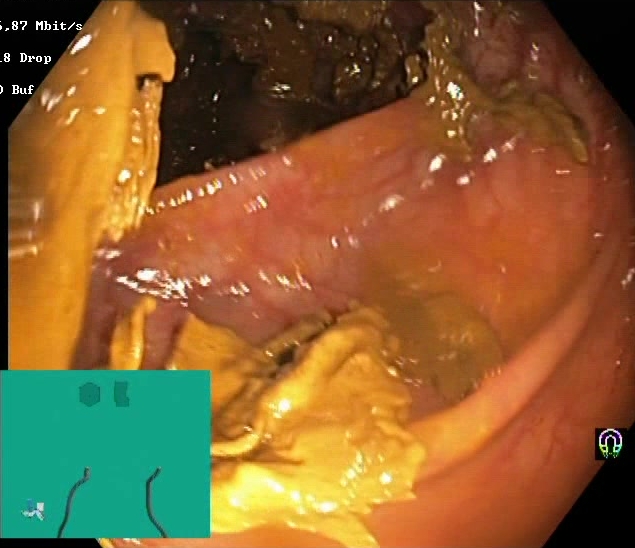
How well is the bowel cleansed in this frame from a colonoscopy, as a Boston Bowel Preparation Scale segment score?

Boston Bowel Preparation Scale score 0–1 (inadequate preparation)